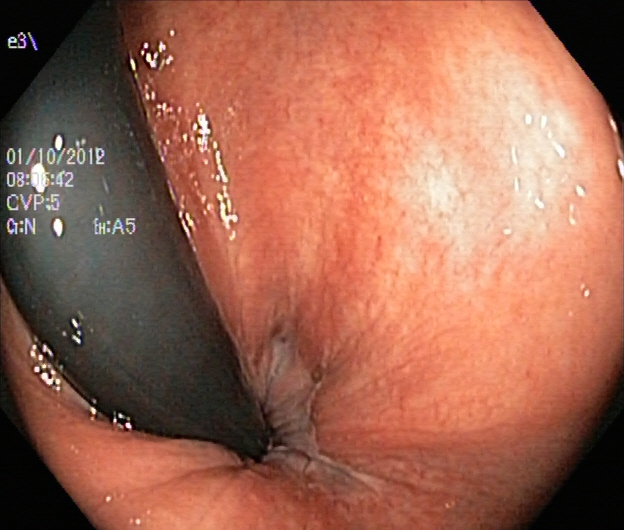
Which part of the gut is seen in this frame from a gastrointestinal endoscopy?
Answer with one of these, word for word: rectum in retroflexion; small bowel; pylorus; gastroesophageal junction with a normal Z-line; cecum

rectum in retroflexion